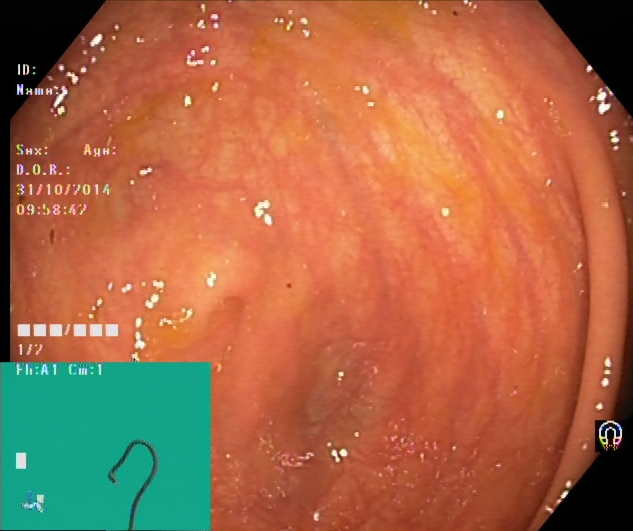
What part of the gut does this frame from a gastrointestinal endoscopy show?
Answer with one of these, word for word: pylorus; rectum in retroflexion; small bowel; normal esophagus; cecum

cecum